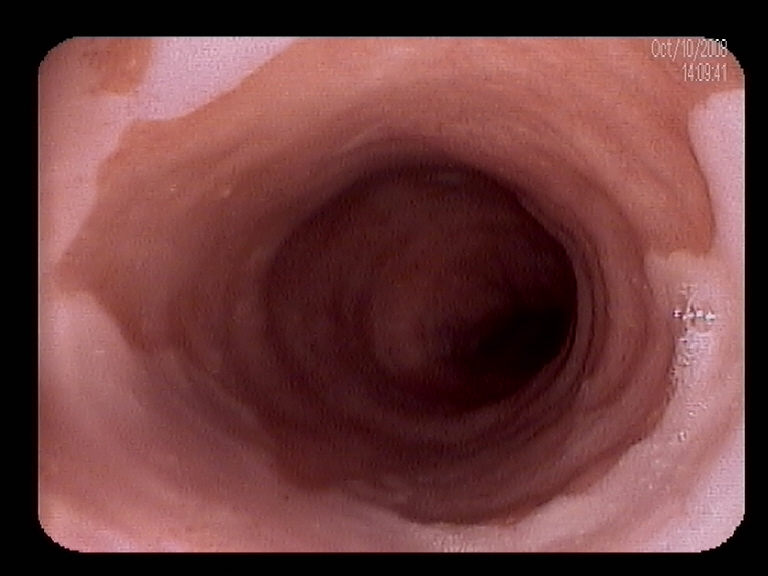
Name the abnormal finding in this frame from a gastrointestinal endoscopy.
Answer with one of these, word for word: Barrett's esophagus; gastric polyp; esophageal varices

Barrett's esophagus